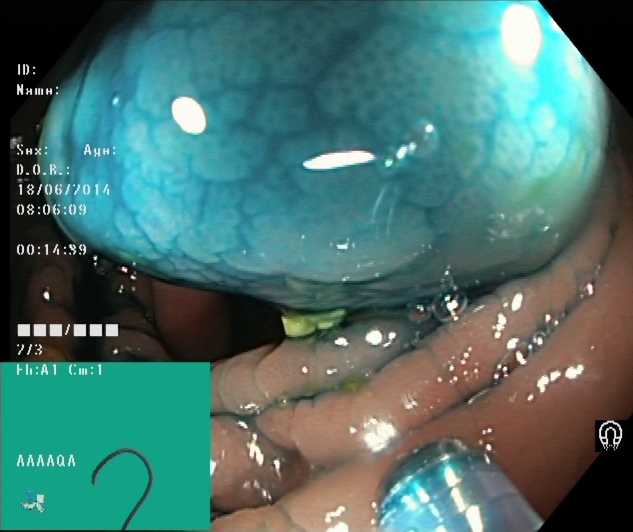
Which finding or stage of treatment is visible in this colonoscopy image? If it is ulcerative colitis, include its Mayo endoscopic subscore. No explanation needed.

dyed and lifted polyp (pre-resection)